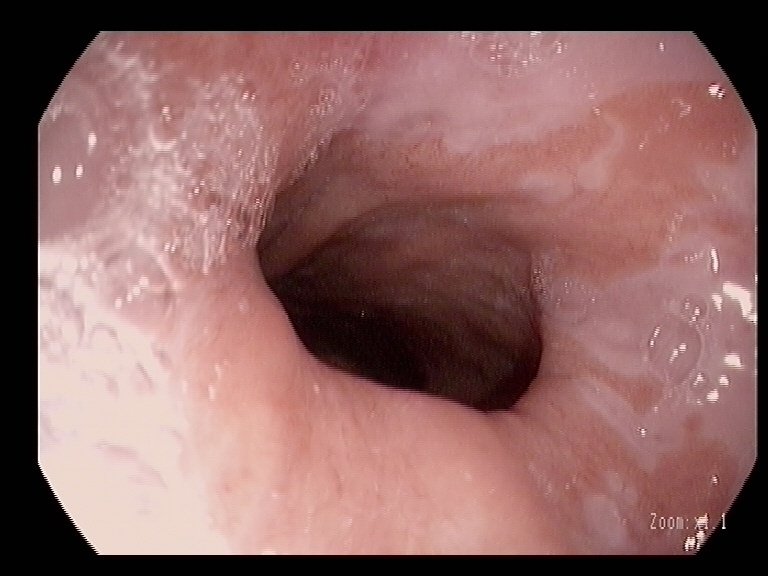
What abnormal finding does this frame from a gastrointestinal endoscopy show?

Barrett's esophagus